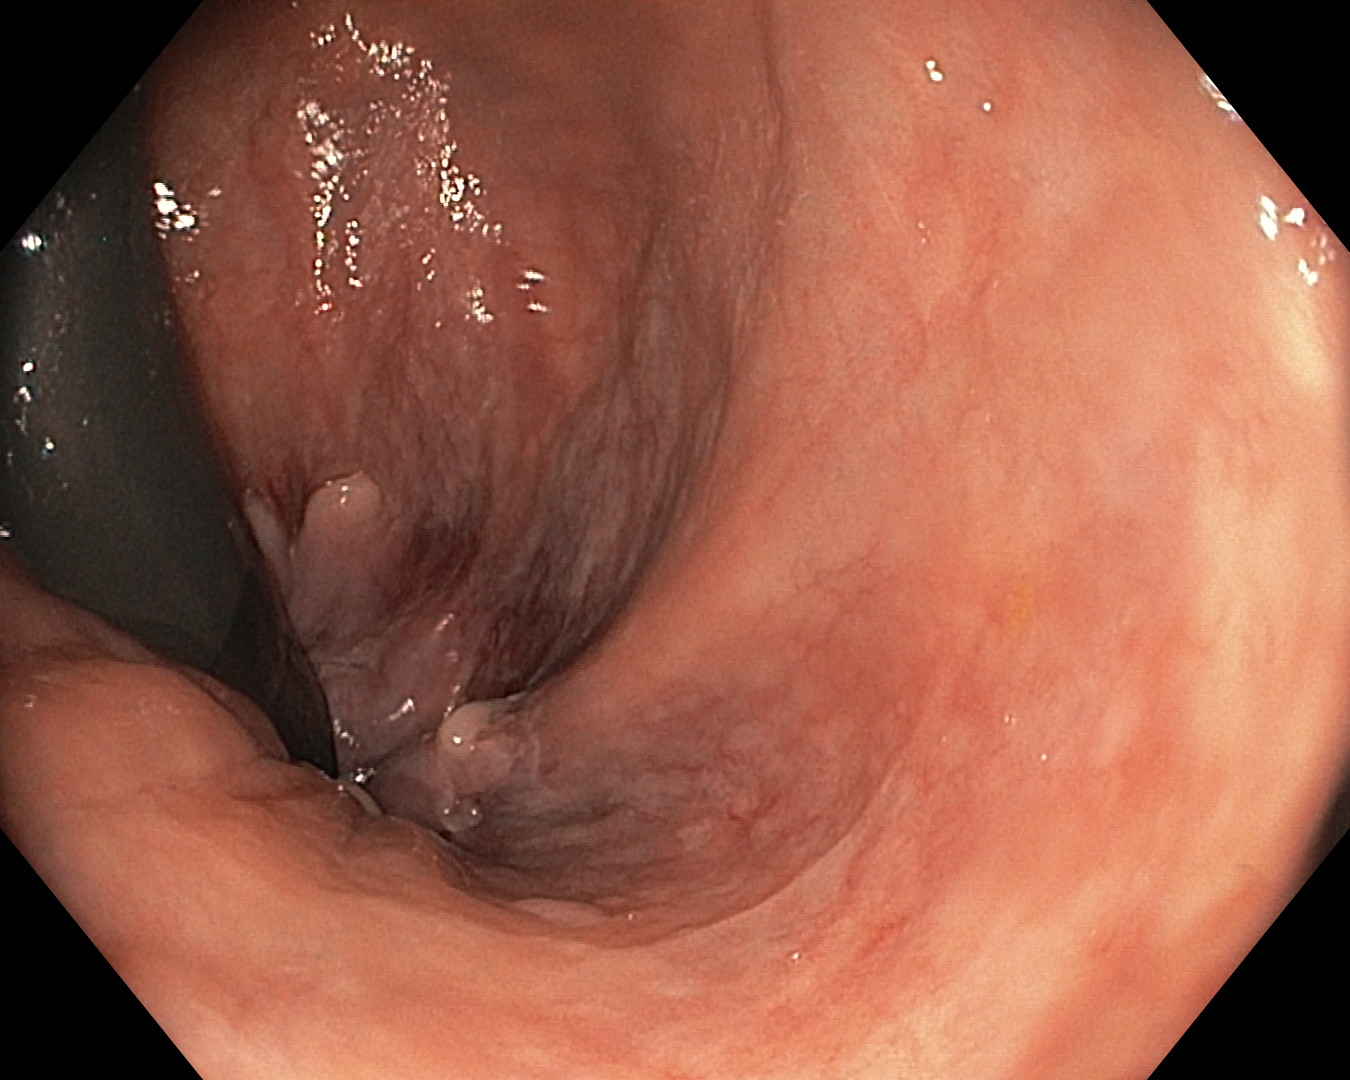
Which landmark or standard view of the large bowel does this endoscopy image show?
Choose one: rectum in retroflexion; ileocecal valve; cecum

rectum in retroflexion